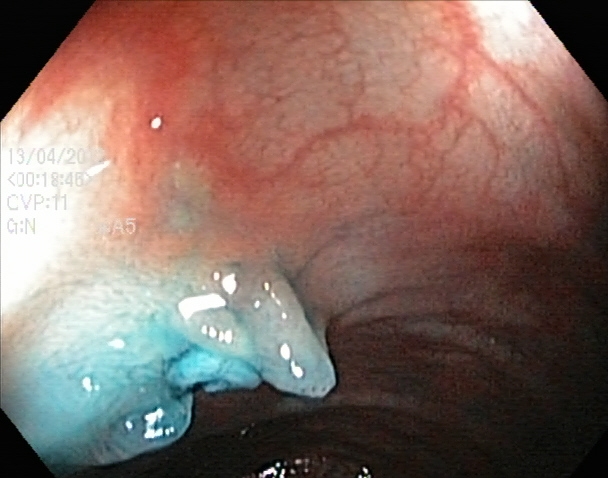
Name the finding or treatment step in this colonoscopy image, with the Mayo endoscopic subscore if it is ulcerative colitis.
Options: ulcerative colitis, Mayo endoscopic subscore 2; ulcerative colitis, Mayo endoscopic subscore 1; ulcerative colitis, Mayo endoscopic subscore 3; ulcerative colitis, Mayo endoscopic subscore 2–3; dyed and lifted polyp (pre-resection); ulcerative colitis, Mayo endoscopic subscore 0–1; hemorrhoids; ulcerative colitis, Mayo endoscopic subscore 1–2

dyed and lifted polyp (pre-resection)